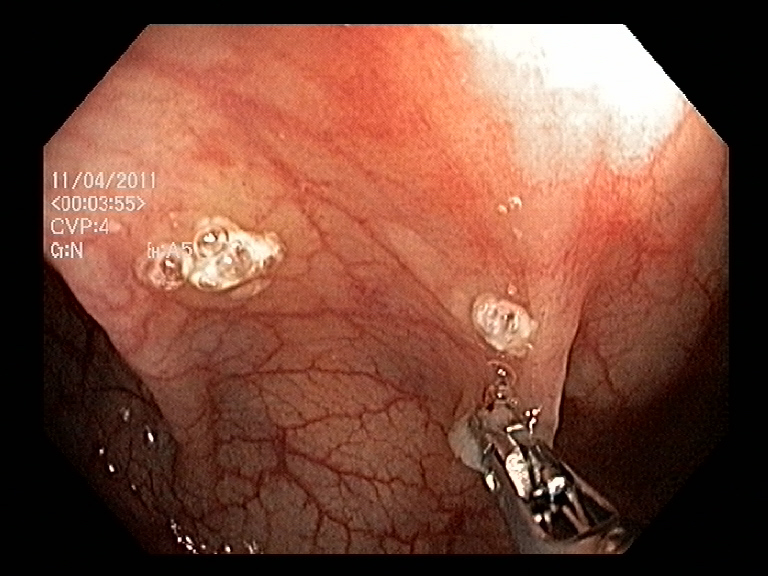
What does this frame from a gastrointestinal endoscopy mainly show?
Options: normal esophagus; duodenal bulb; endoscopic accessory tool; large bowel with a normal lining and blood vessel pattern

endoscopic accessory tool